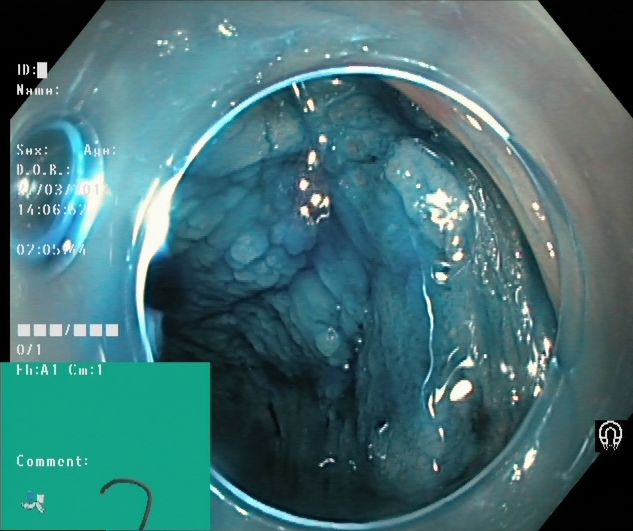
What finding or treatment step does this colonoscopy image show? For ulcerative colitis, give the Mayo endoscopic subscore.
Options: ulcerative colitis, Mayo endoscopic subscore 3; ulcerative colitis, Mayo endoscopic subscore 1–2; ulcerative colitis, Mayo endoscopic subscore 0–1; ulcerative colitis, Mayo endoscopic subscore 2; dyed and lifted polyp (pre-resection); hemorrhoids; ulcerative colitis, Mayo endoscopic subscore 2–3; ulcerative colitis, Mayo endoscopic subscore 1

dyed and lifted polyp (pre-resection)